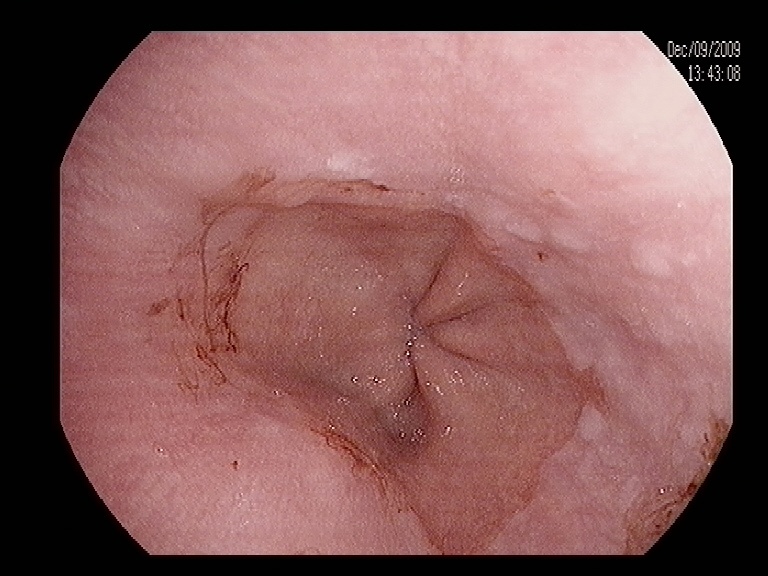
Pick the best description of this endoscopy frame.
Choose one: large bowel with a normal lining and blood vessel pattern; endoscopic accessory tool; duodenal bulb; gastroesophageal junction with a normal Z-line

gastroesophageal junction with a normal Z-line